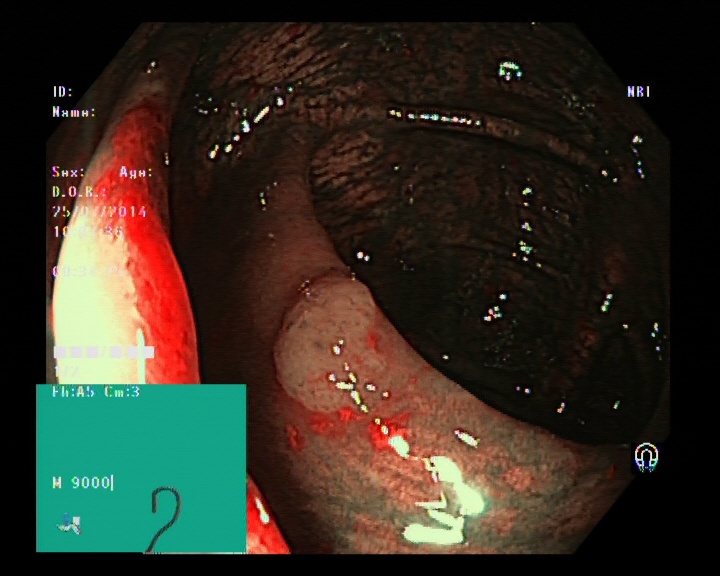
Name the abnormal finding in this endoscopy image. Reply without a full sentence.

colon polyp